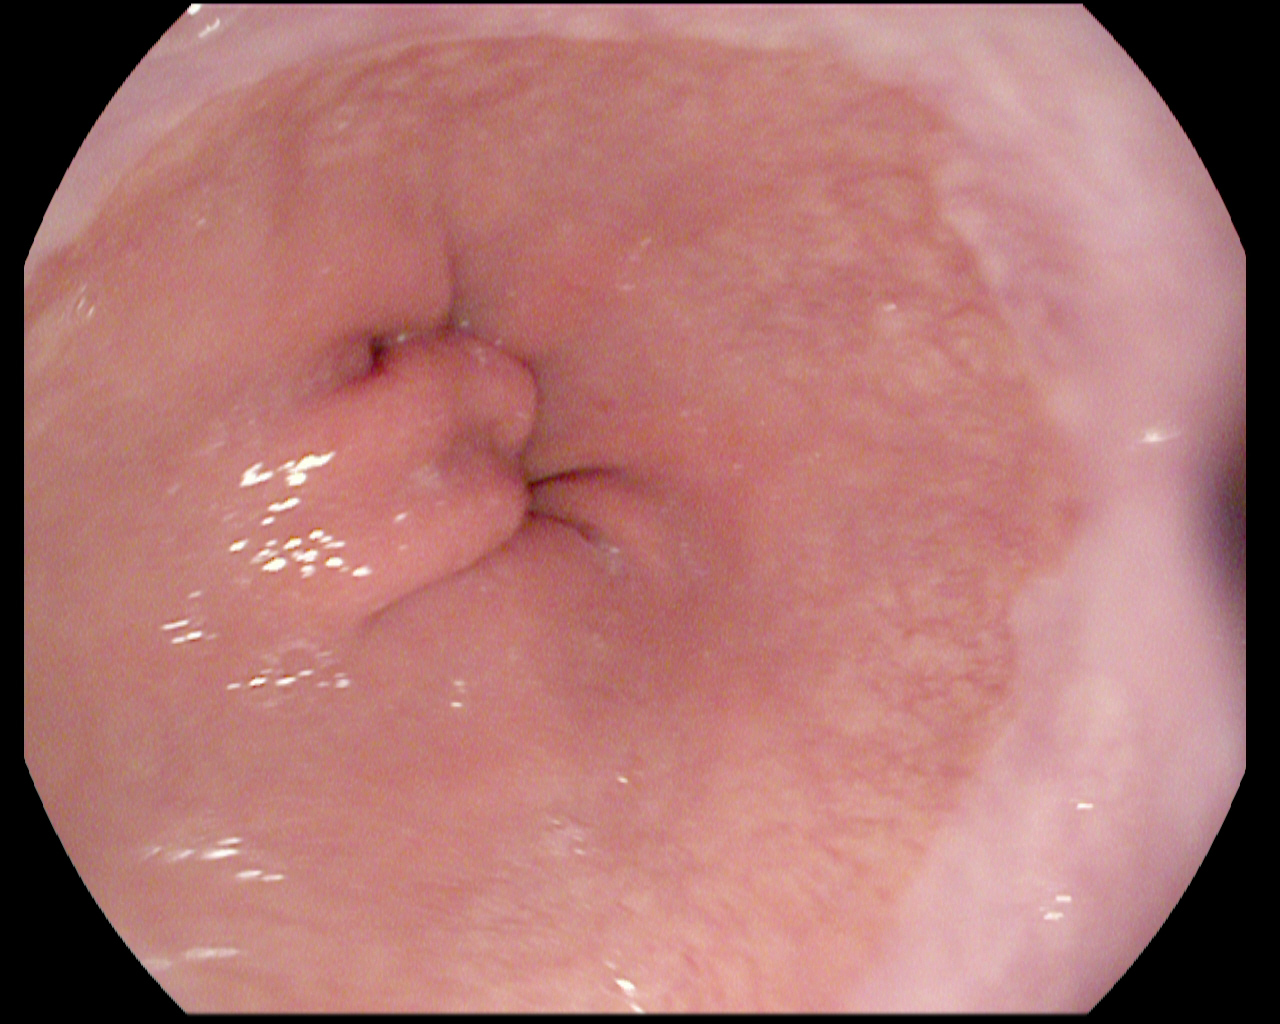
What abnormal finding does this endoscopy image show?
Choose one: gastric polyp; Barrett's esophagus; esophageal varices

Barrett's esophagus